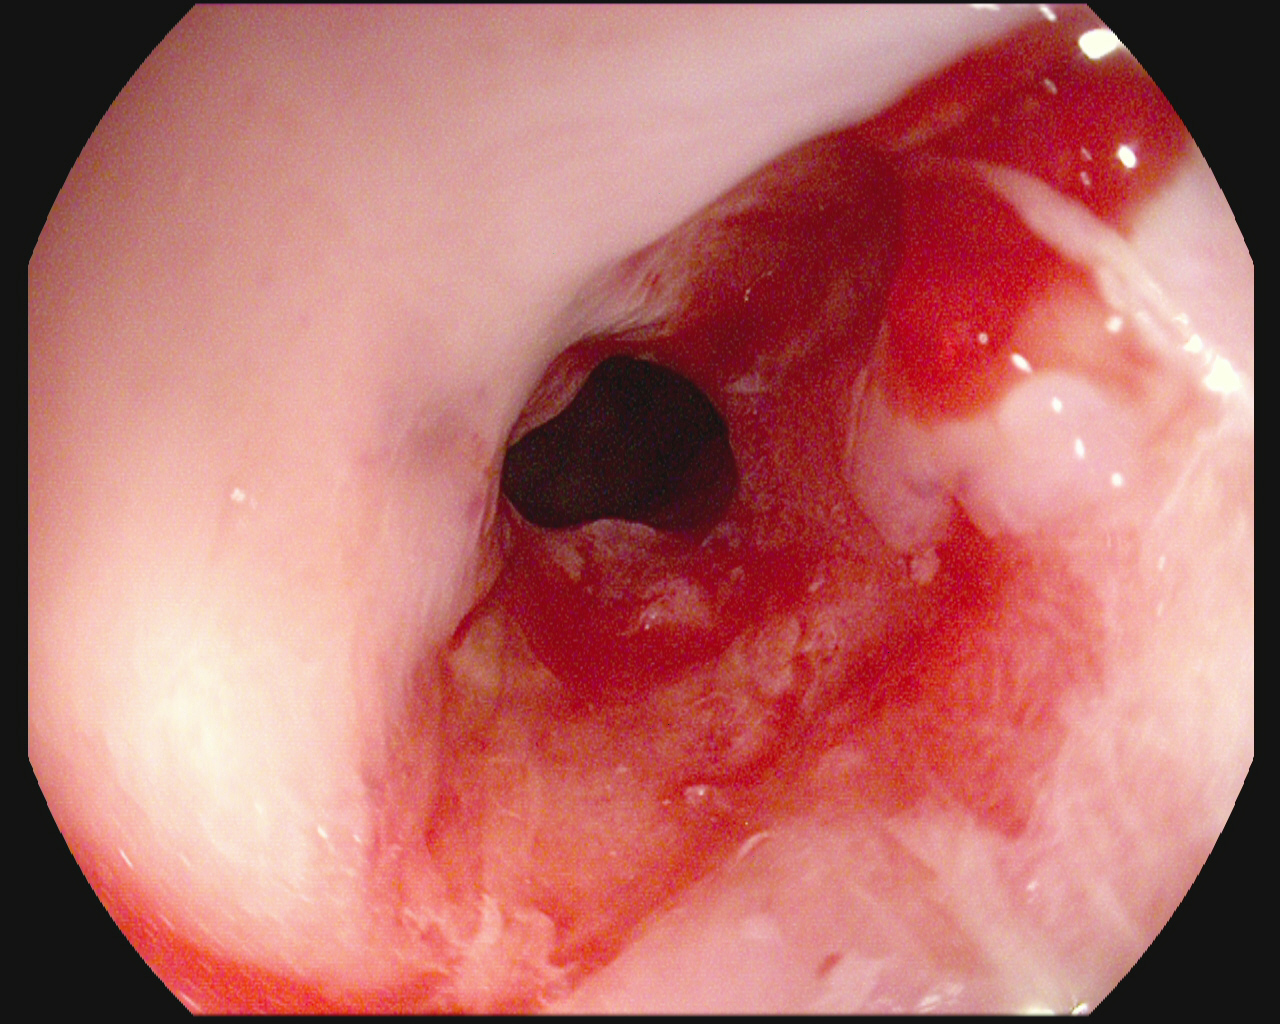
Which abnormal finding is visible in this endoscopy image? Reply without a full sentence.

blood in the lumen